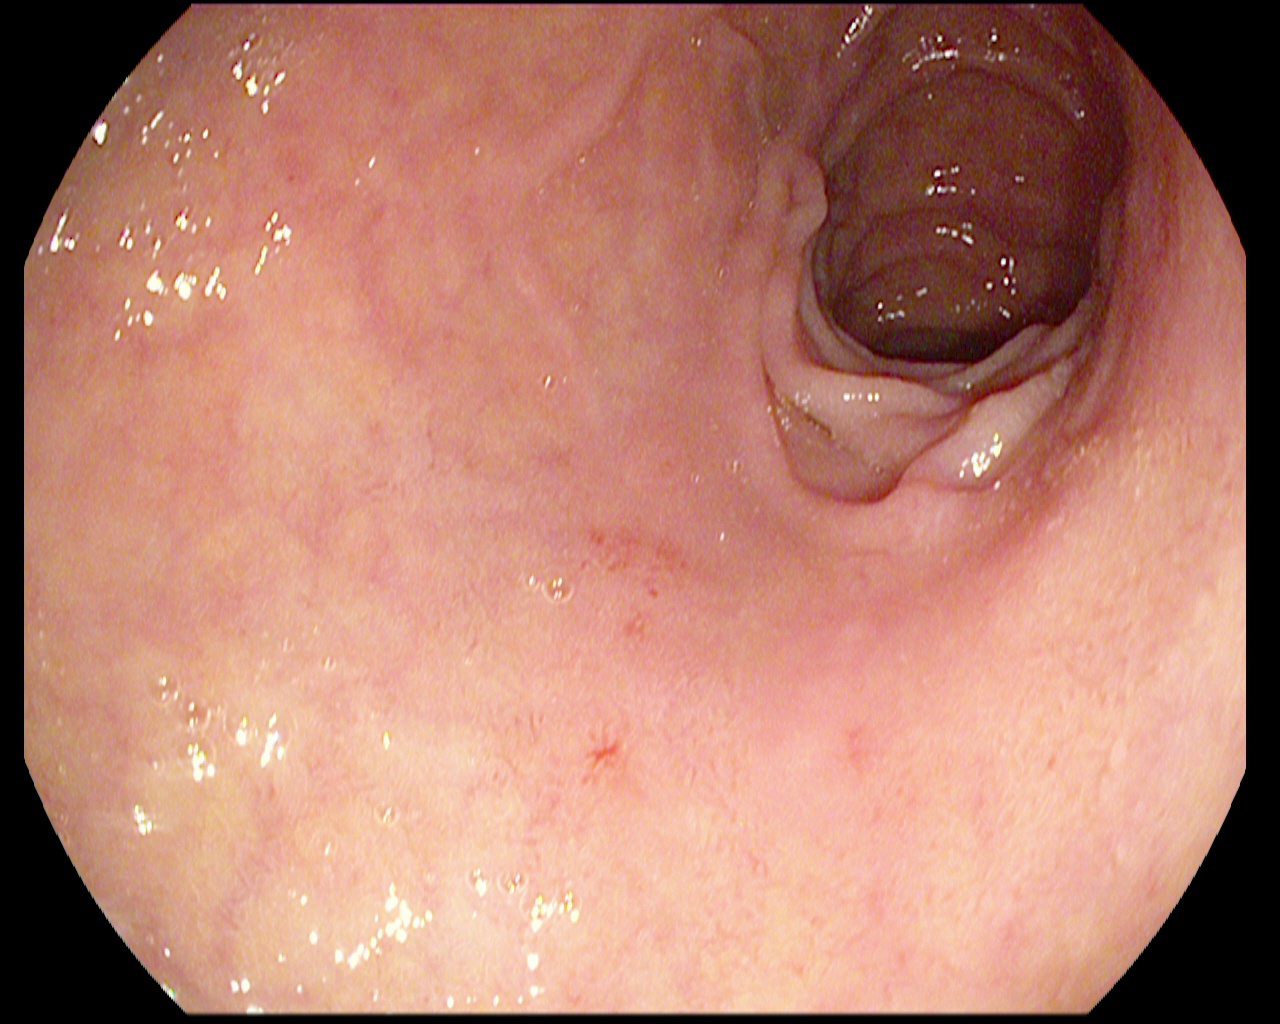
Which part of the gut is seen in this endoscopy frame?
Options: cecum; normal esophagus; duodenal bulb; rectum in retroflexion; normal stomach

duodenal bulb